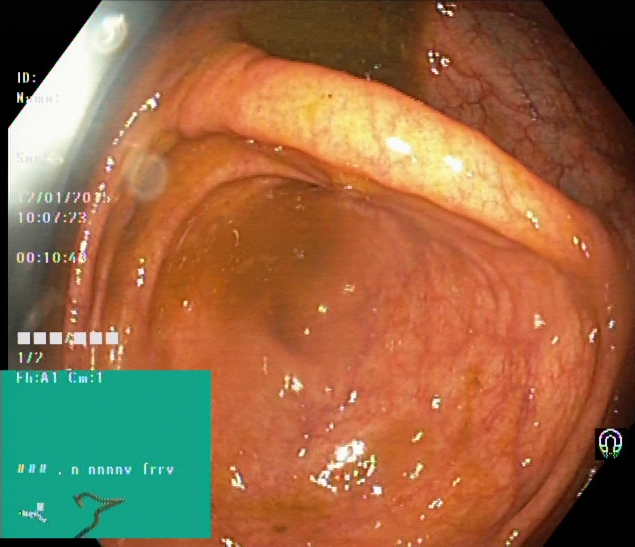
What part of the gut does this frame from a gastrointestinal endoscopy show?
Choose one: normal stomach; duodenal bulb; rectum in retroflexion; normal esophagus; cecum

cecum